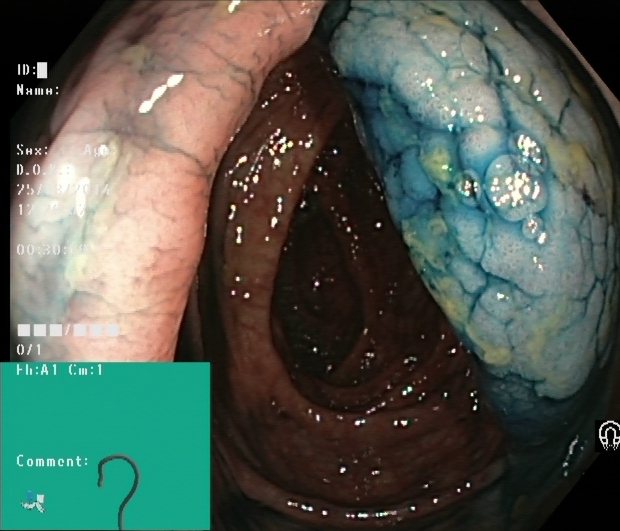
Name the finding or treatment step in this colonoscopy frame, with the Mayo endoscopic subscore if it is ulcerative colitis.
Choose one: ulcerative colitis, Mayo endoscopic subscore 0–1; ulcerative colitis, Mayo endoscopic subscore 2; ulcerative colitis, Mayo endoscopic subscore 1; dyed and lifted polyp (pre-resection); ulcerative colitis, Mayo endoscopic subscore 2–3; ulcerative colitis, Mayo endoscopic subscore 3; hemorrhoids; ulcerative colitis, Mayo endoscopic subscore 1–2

dyed and lifted polyp (pre-resection)